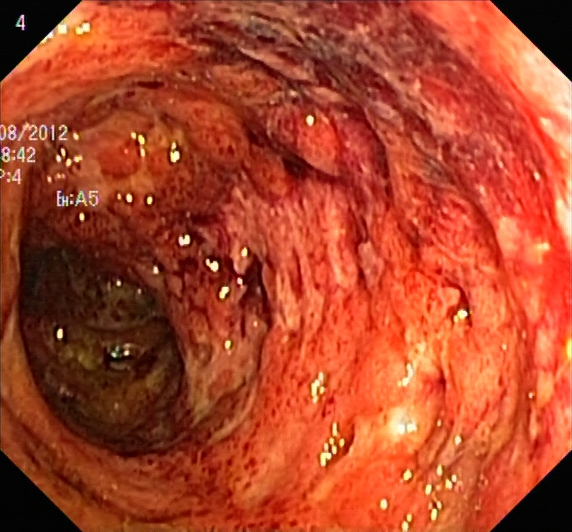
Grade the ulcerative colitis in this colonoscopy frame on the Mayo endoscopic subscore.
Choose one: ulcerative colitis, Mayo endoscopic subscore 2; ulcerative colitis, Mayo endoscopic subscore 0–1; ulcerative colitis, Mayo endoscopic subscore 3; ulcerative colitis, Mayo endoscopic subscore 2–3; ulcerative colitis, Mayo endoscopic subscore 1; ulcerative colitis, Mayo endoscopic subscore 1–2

ulcerative colitis, Mayo endoscopic subscore 3